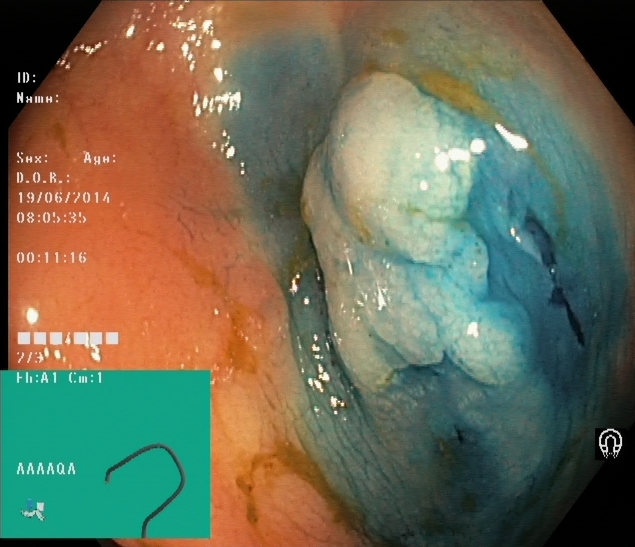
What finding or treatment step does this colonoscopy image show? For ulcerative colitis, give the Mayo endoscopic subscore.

dyed and lifted polyp (pre-resection)